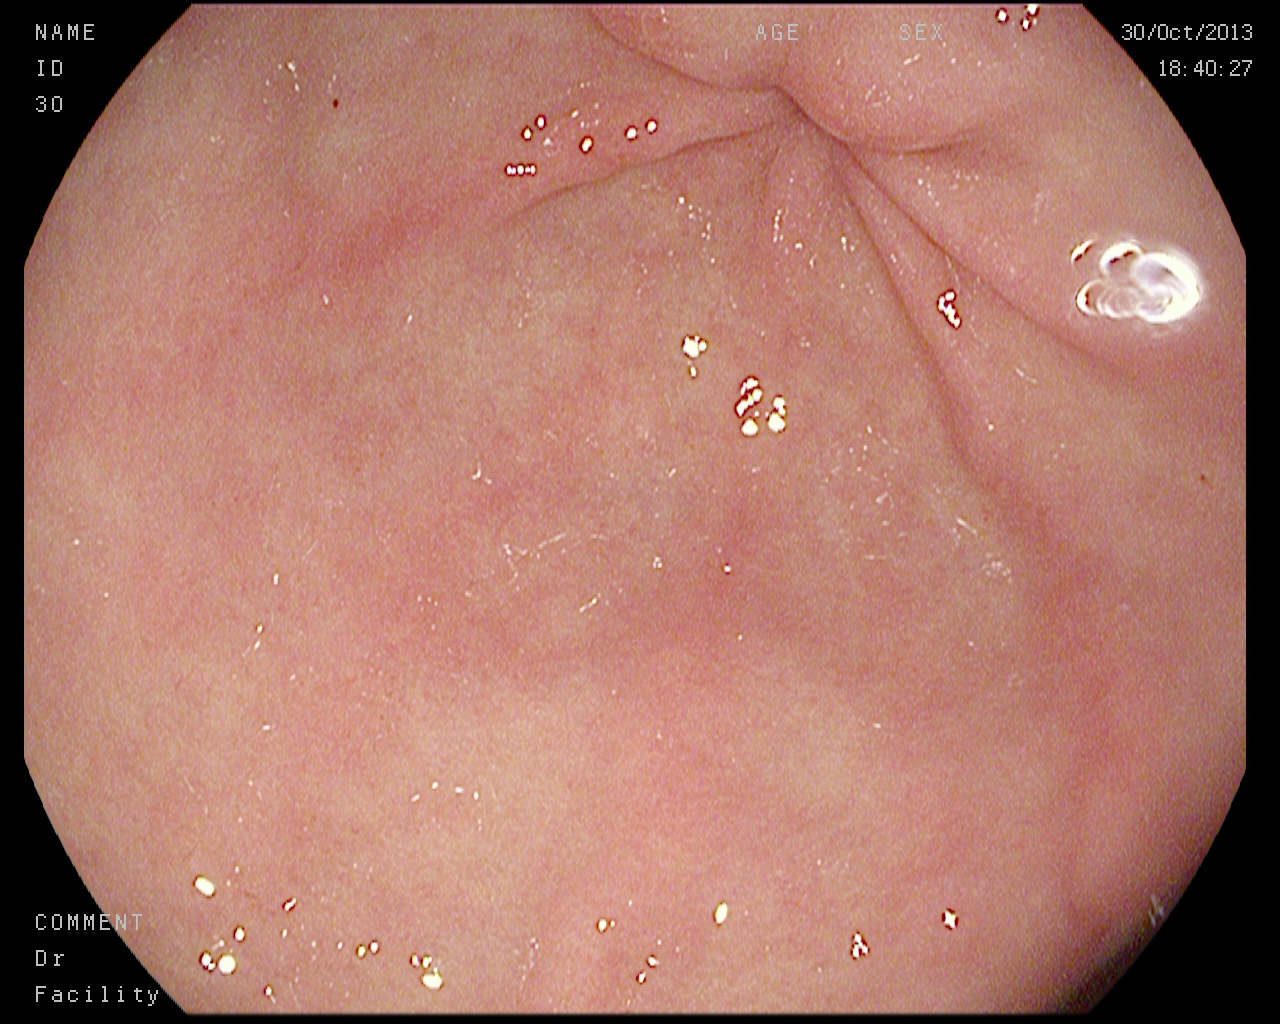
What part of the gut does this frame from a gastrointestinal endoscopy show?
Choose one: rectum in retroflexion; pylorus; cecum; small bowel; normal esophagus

pylorus